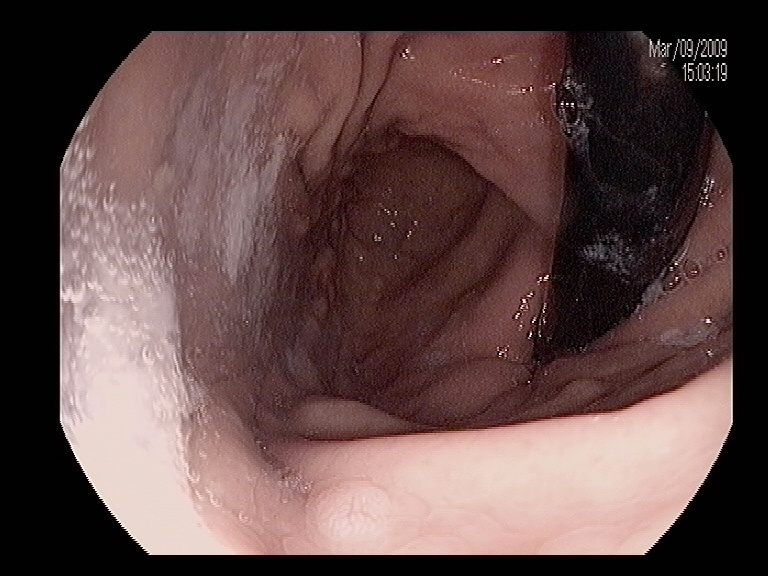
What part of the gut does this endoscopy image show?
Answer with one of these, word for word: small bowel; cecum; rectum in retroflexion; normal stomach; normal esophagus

normal stomach